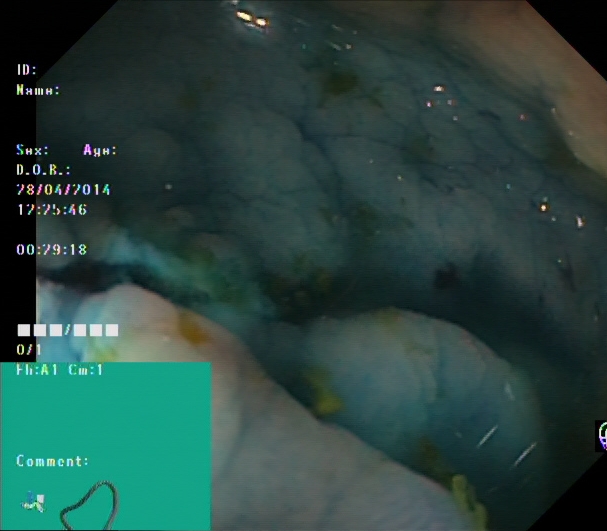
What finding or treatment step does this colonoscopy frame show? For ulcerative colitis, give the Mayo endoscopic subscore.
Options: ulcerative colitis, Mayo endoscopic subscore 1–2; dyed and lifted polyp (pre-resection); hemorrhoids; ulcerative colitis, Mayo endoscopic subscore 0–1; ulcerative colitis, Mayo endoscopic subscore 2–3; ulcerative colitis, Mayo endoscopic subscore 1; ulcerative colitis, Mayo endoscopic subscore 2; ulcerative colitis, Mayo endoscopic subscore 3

dyed and lifted polyp (pre-resection)